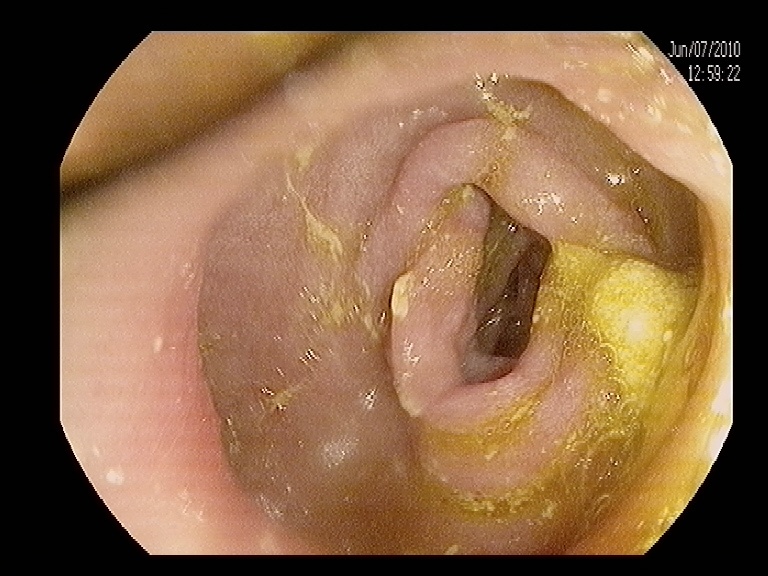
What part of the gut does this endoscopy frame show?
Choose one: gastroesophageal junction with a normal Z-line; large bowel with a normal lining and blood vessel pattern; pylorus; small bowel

small bowel